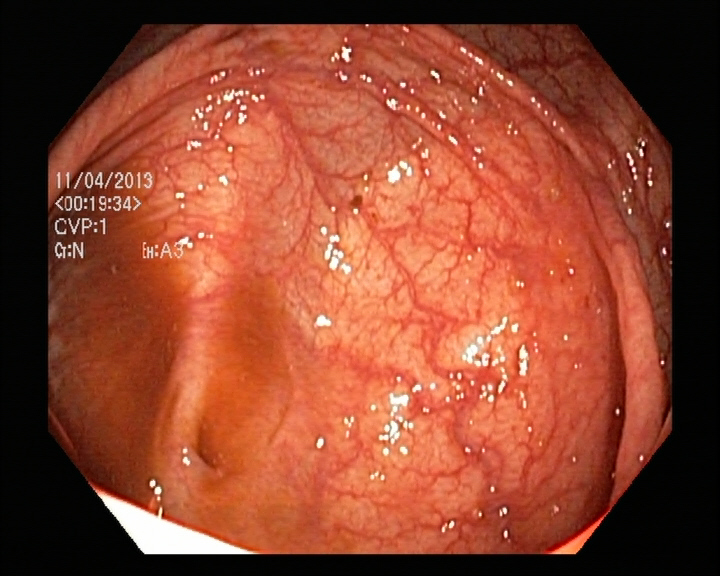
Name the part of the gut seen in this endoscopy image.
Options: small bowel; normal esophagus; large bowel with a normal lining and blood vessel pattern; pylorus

large bowel with a normal lining and blood vessel pattern